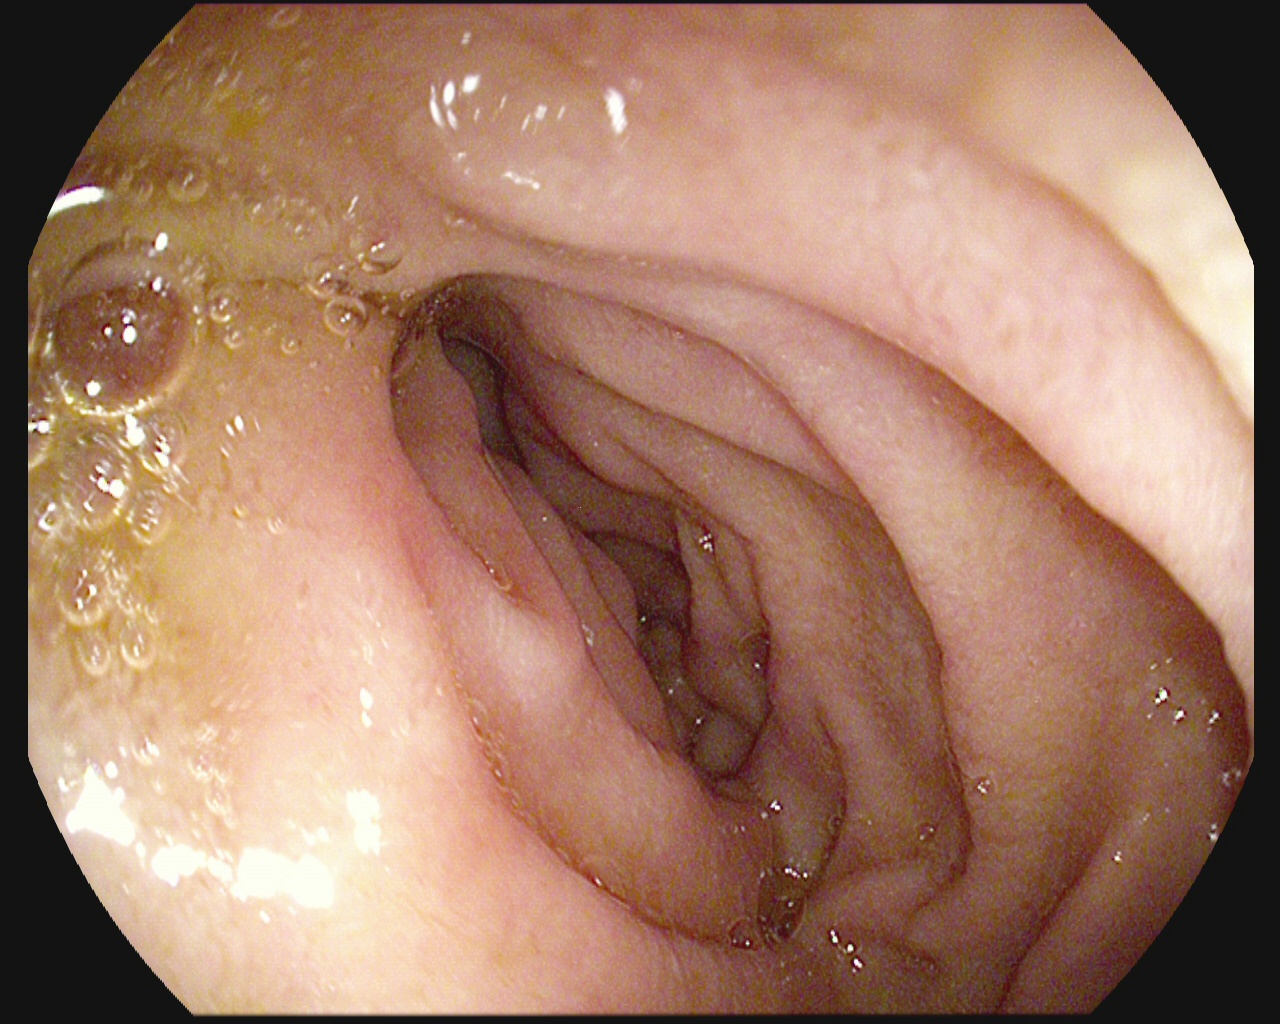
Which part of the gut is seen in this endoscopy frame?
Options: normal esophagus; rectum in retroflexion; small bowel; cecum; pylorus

small bowel